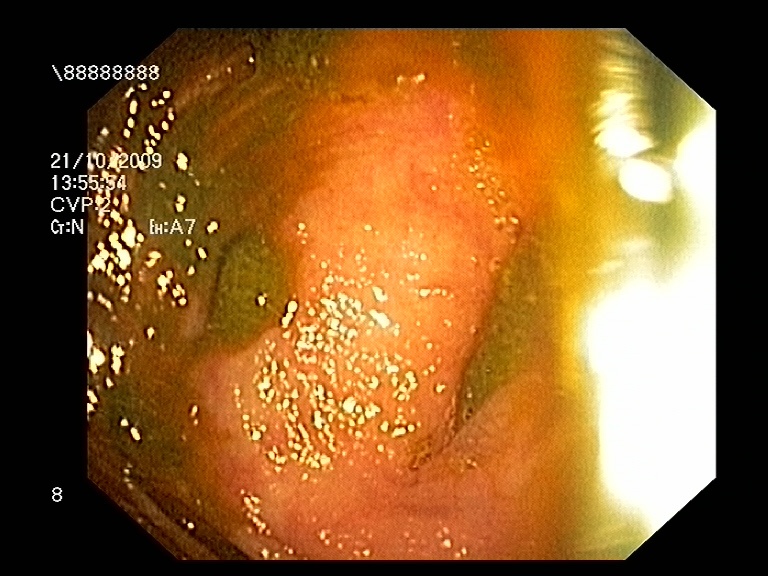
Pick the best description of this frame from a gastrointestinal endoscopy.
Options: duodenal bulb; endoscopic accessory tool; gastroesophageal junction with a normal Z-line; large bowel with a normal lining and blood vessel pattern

large bowel with a normal lining and blood vessel pattern